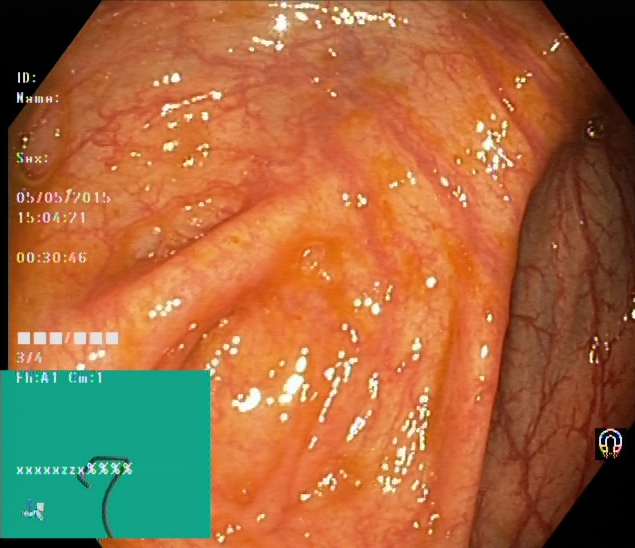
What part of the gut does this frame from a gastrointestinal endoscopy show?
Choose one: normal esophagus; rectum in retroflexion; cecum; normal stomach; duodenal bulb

cecum